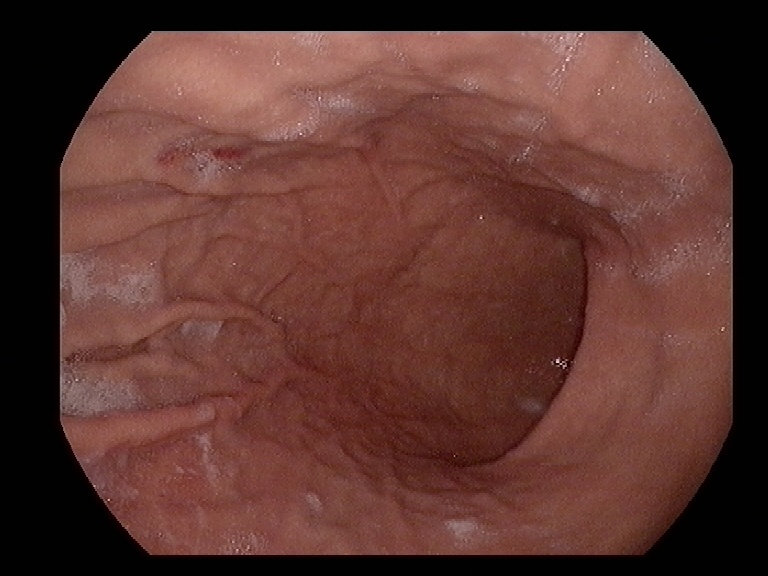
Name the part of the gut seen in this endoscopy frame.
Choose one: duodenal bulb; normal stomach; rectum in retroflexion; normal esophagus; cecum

normal stomach